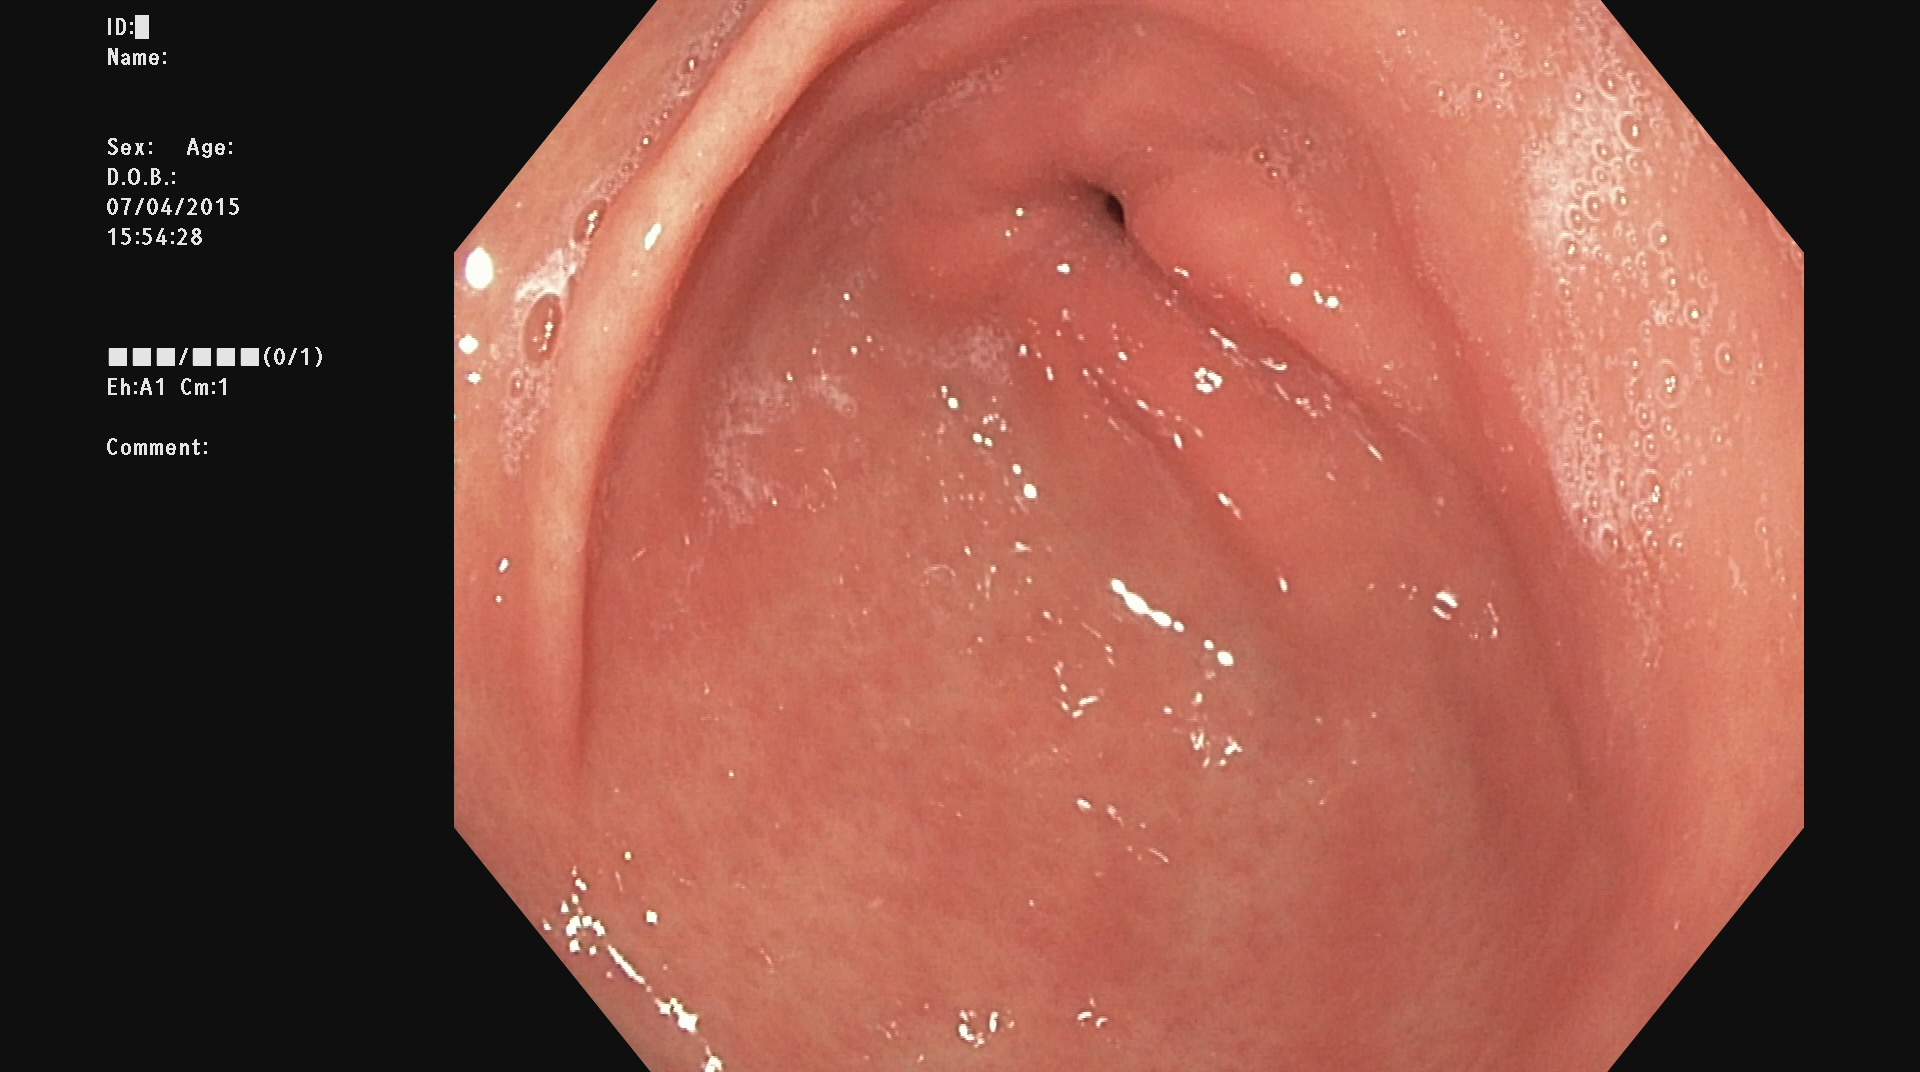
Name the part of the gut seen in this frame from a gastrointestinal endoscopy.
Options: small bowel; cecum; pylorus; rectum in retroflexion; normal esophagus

pylorus